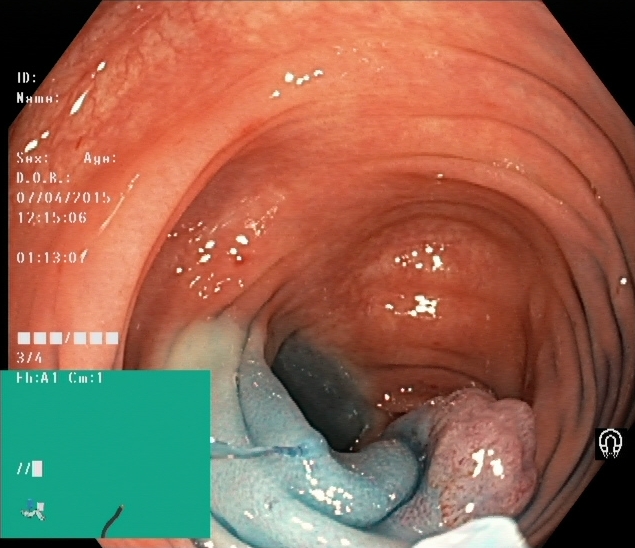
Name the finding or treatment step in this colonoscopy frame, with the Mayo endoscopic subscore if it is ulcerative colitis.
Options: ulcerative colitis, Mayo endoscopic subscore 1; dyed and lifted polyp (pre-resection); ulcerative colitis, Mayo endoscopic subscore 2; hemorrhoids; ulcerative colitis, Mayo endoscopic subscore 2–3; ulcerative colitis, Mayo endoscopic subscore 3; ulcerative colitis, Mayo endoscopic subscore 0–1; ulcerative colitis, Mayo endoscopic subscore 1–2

dyed and lifted polyp (pre-resection)